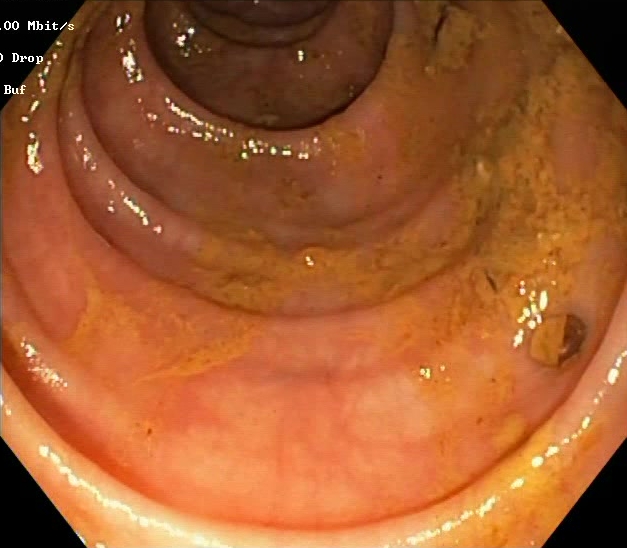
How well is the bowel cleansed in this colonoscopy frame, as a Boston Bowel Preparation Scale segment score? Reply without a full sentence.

Boston Bowel Preparation Scale score 0–1 (inadequate preparation)